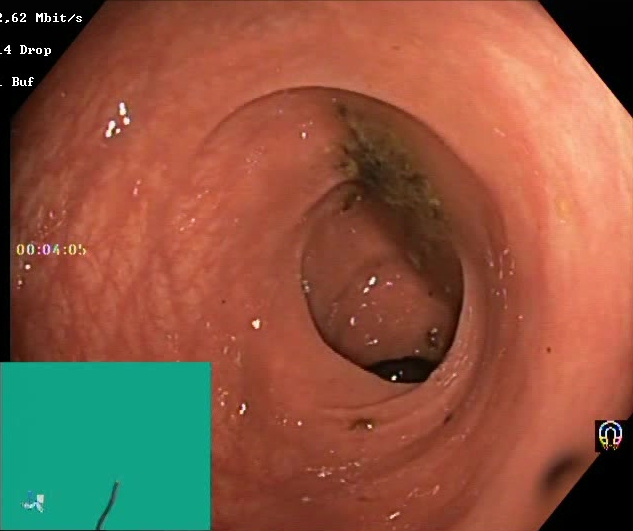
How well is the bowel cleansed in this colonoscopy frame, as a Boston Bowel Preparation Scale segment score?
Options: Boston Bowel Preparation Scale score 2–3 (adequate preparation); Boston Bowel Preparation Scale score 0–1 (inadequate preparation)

Boston Bowel Preparation Scale score 0–1 (inadequate preparation)